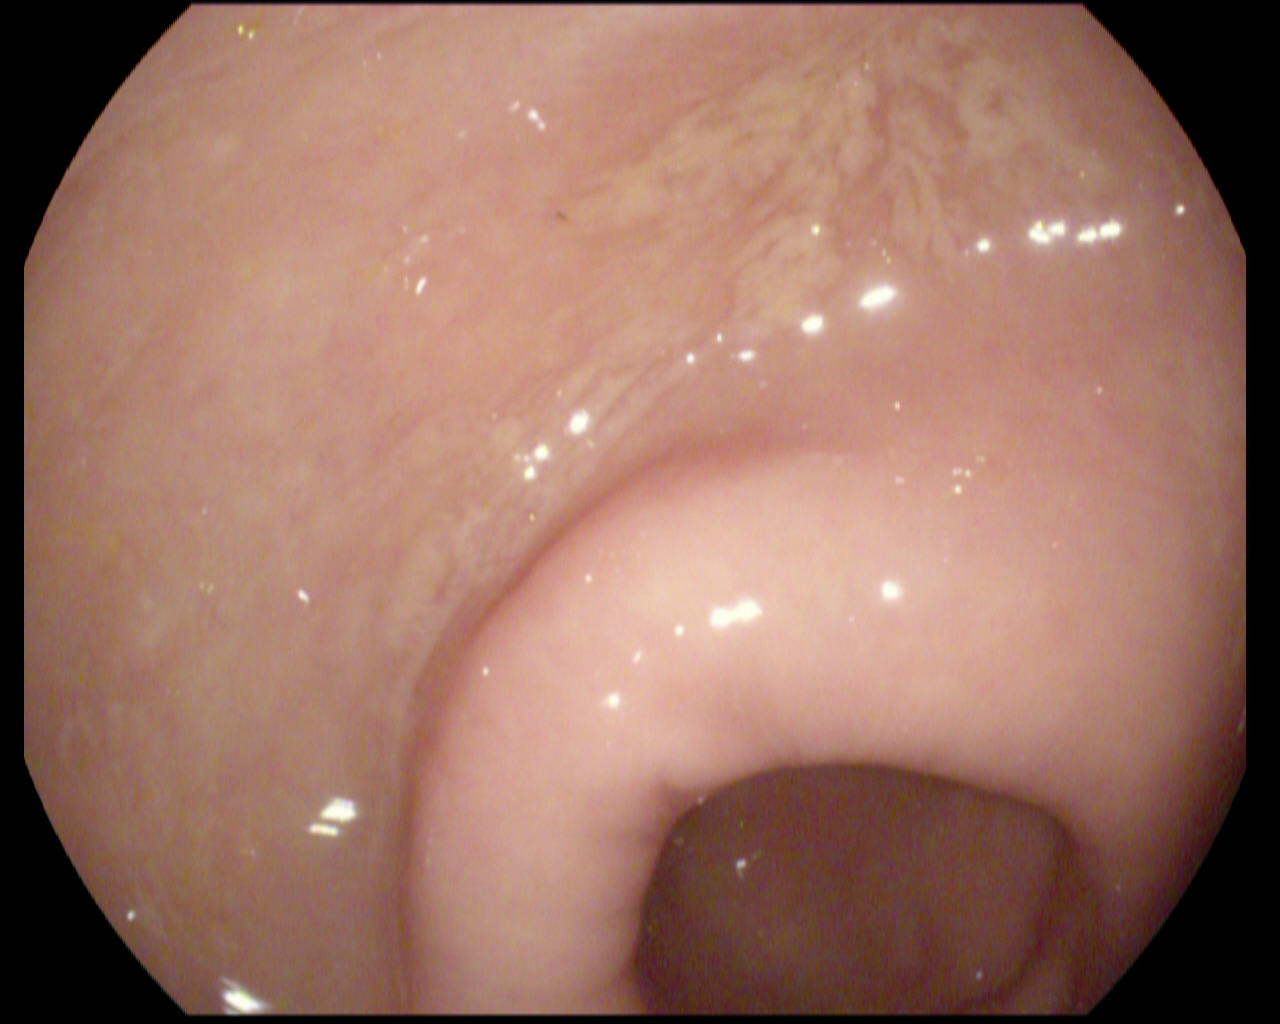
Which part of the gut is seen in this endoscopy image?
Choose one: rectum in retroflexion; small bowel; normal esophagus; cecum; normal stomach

normal stomach